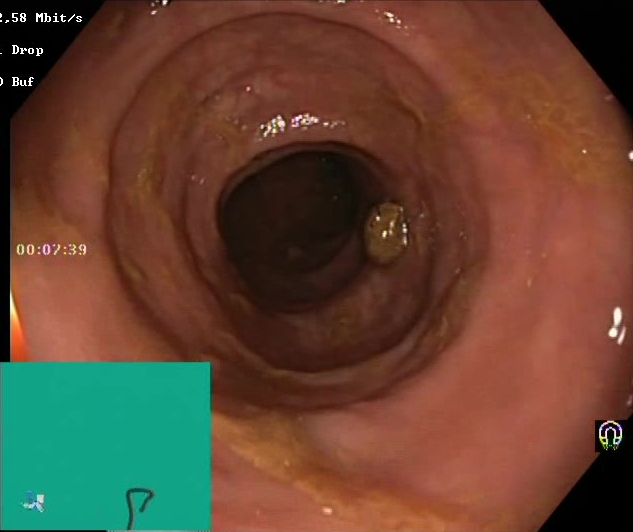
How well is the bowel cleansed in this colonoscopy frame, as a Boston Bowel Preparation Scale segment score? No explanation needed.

Boston Bowel Preparation Scale score 2–3 (adequate preparation)